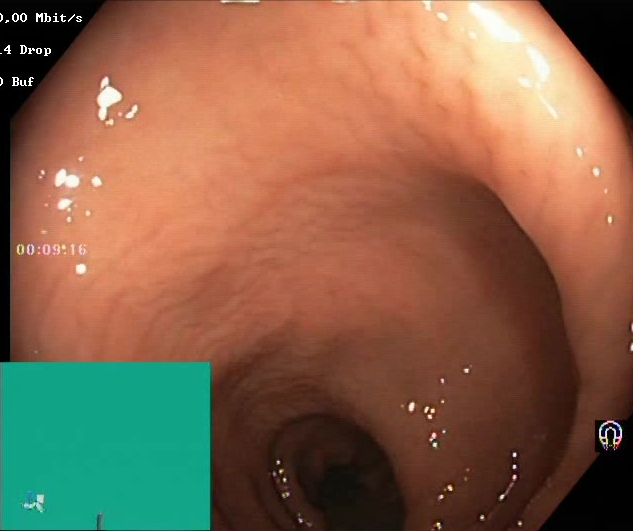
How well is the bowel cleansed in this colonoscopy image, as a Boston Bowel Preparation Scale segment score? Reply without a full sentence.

Boston Bowel Preparation Scale score 2–3 (adequate preparation)